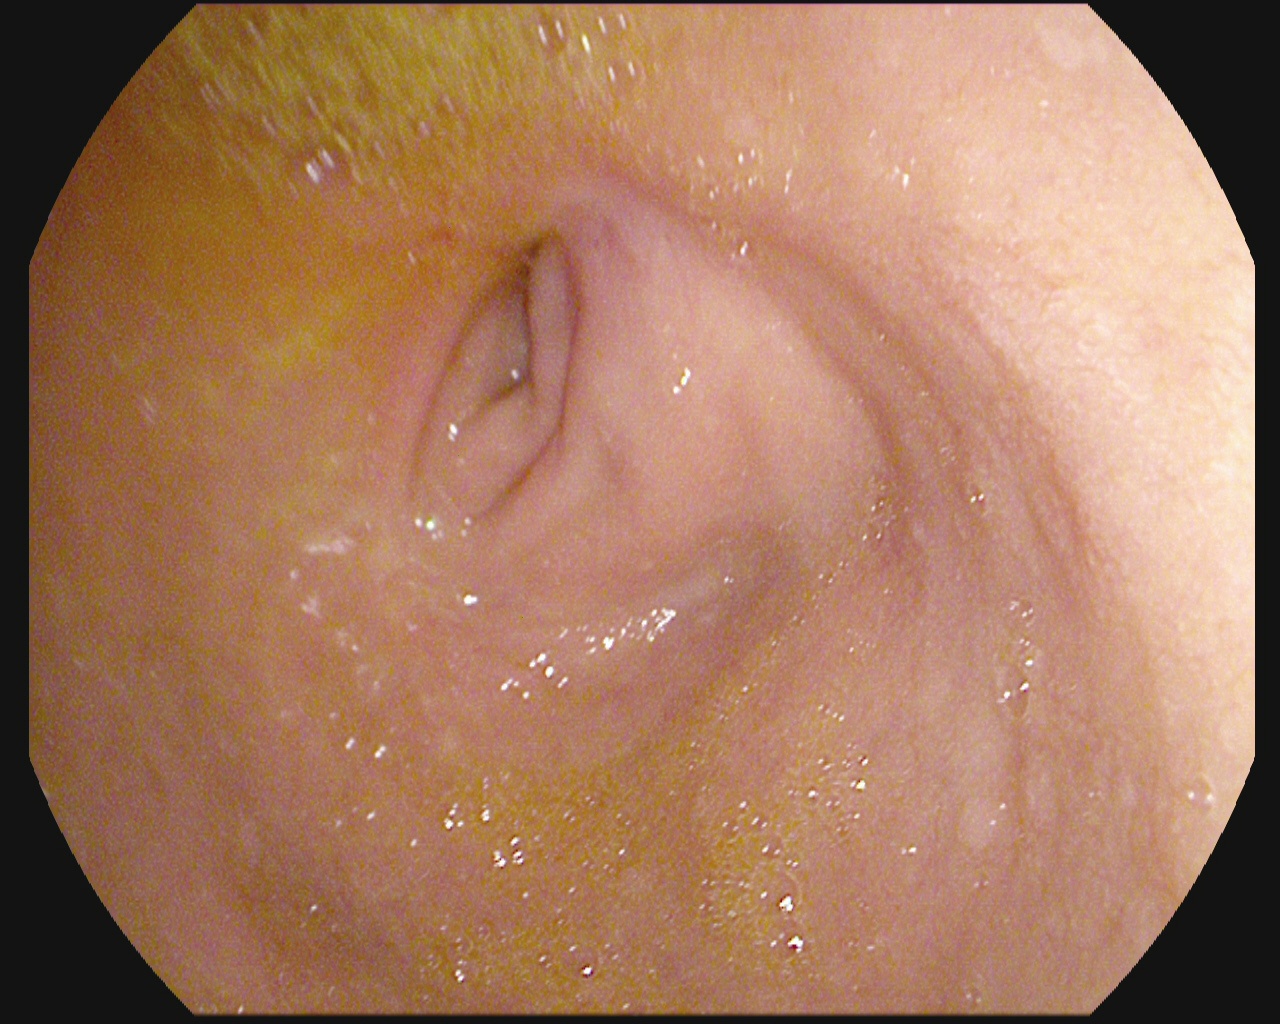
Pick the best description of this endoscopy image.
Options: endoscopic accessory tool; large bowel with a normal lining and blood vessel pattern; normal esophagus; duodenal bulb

duodenal bulb